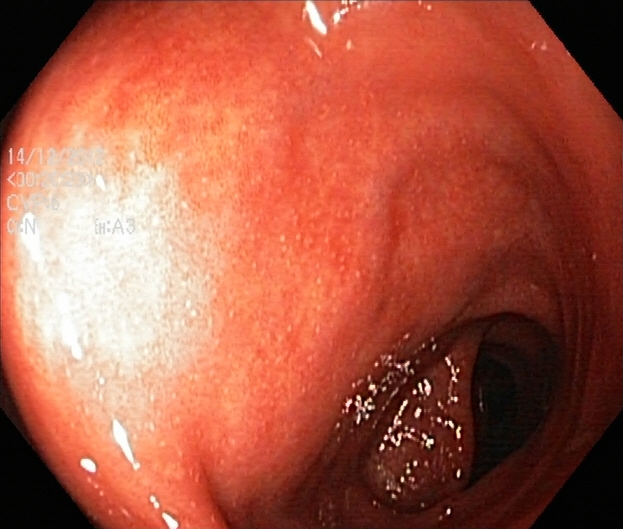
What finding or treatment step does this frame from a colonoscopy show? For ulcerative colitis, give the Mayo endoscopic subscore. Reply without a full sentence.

ulcerative colitis, Mayo endoscopic subscore 2